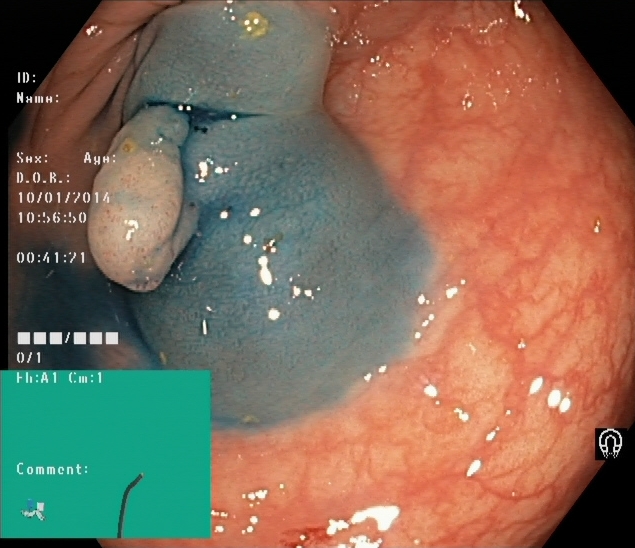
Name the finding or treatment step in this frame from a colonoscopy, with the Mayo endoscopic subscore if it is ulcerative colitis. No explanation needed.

dyed and lifted polyp (pre-resection)